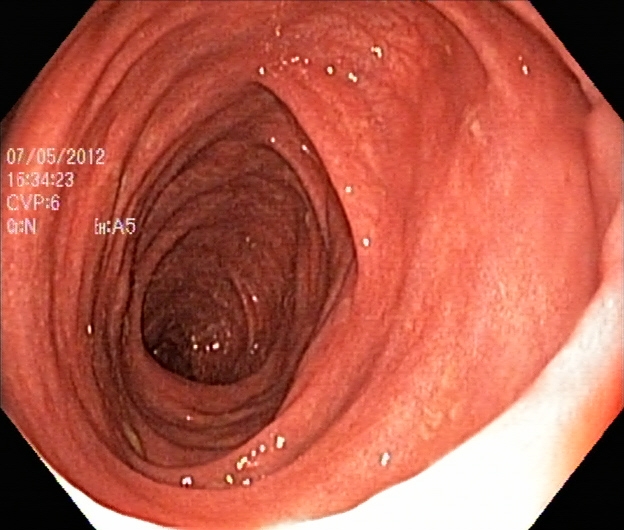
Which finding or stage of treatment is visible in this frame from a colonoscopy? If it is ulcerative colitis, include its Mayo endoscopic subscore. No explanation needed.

ulcerative colitis, Mayo endoscopic subscore 1